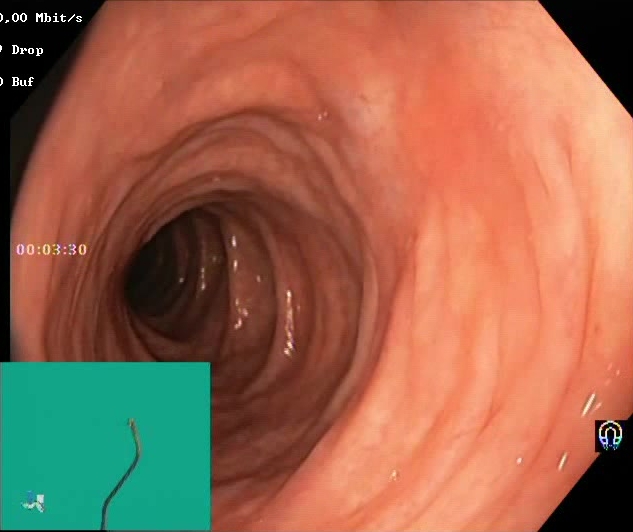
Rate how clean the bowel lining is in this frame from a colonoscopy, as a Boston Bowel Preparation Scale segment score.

Boston Bowel Preparation Scale score 2–3 (adequate preparation)